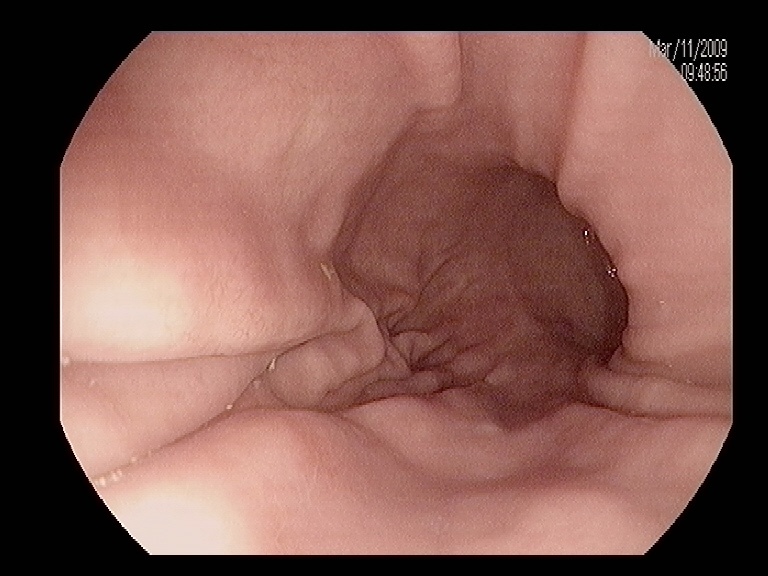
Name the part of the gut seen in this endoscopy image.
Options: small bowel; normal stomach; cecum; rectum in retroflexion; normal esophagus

normal stomach